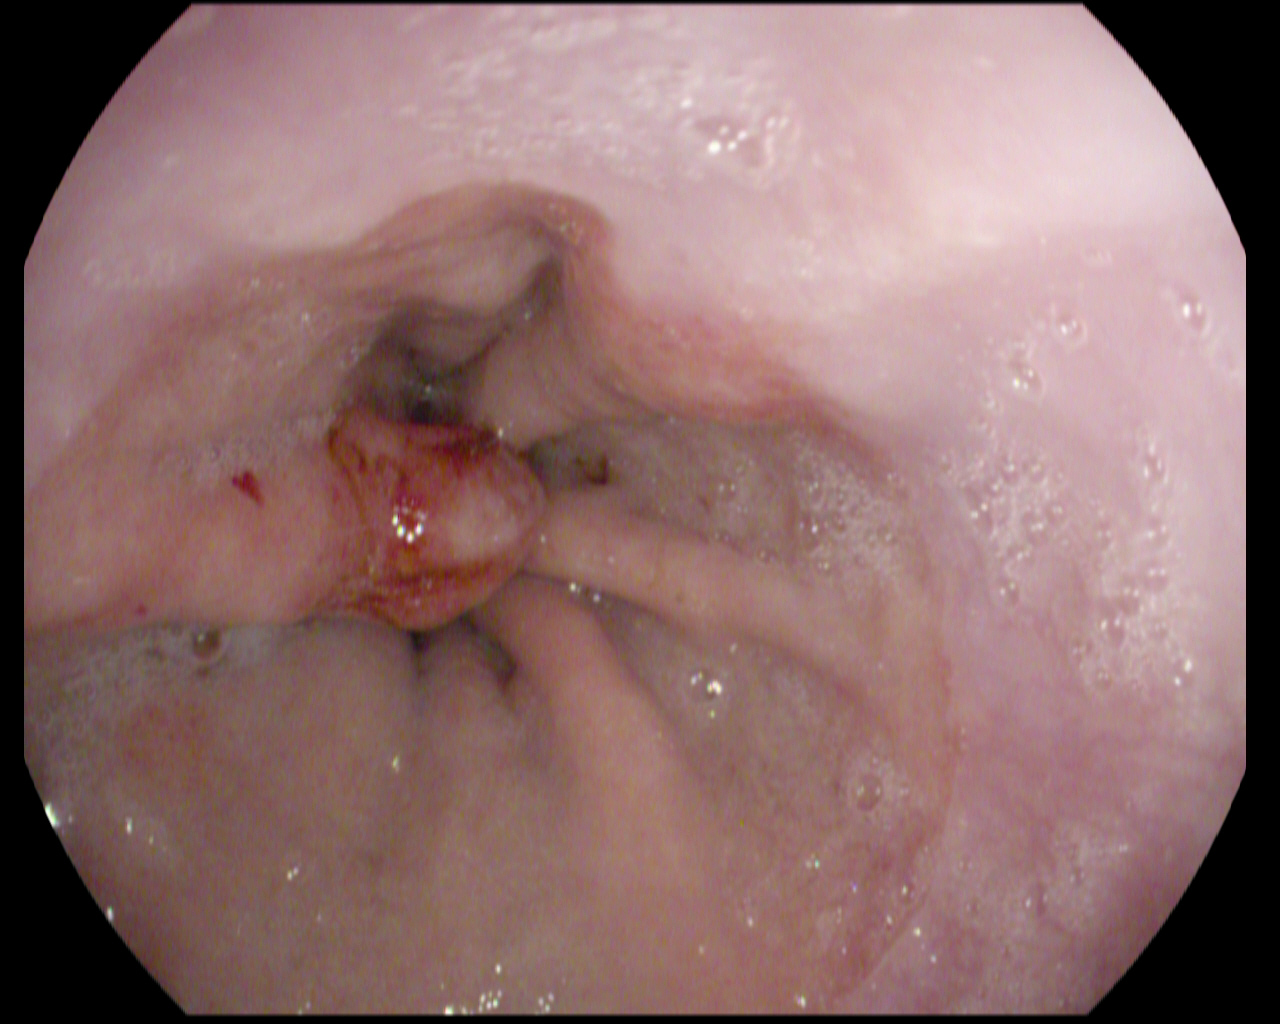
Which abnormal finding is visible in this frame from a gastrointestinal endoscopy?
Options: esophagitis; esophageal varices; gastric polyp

gastric polyp